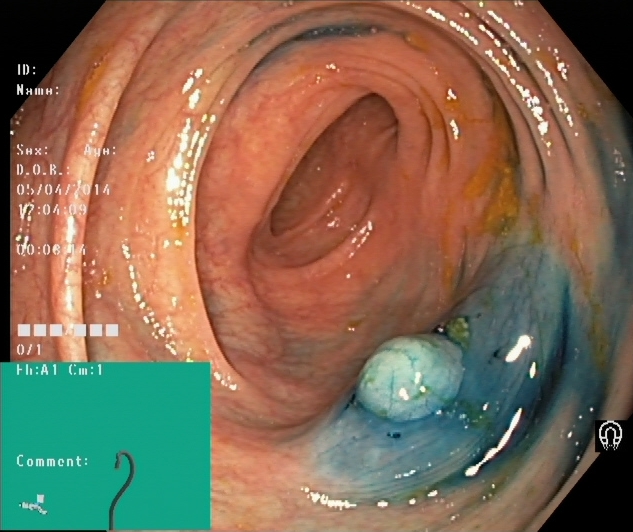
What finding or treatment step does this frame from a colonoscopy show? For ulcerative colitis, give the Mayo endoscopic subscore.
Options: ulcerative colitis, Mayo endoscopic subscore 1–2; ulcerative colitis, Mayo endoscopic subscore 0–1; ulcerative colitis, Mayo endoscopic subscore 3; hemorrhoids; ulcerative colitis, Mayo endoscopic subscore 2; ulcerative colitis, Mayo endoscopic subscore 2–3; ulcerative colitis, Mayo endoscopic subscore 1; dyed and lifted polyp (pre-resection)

dyed and lifted polyp (pre-resection)